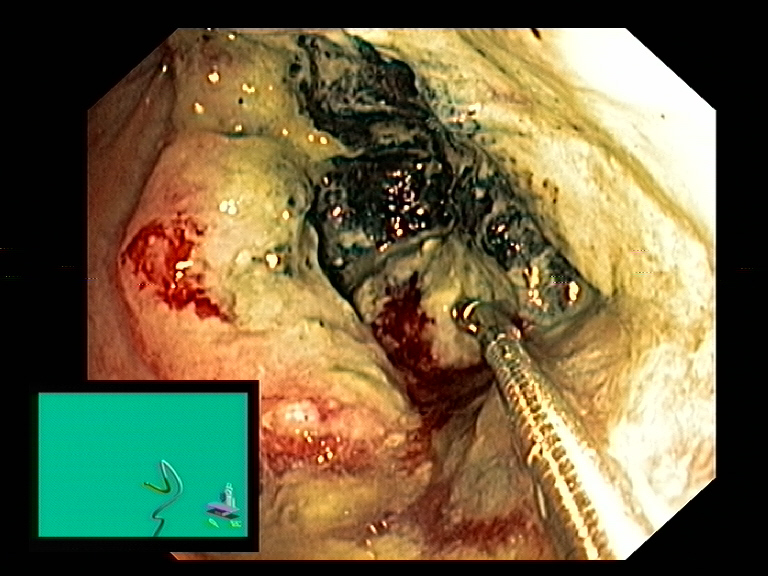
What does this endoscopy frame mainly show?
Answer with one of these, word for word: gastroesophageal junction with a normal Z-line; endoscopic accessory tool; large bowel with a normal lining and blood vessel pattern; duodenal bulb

endoscopic accessory tool